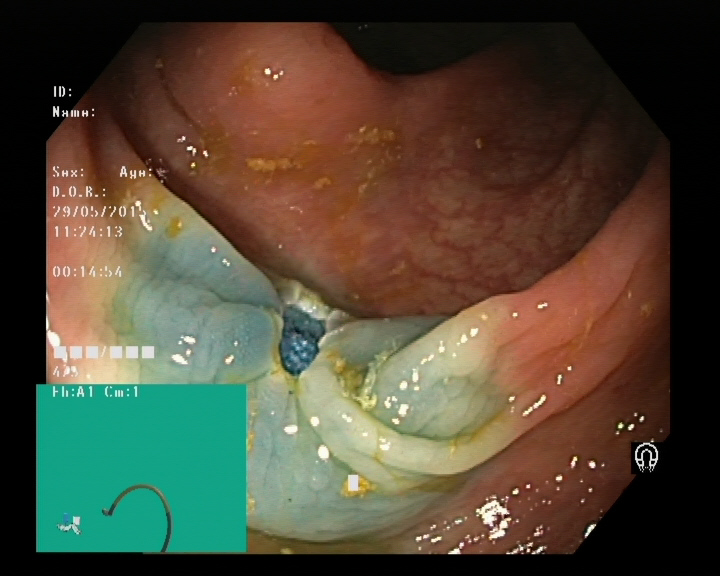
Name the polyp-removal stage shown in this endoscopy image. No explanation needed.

dyed resection margin (post-polypectomy)